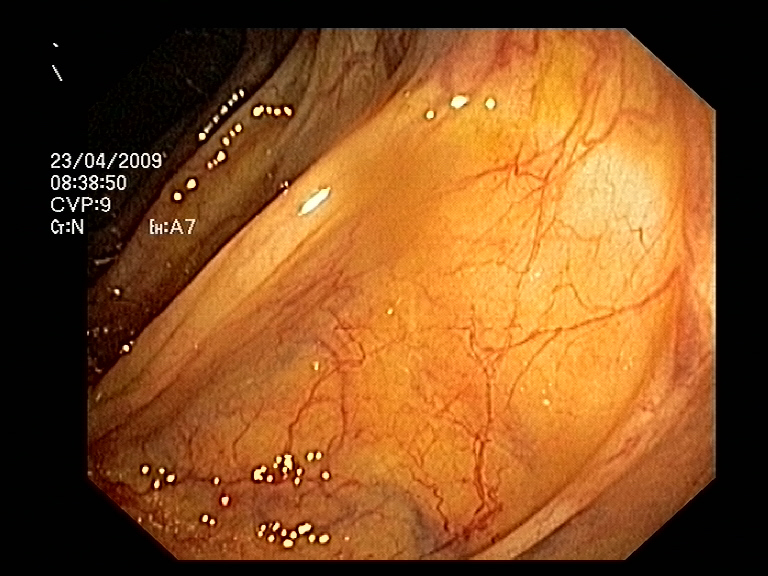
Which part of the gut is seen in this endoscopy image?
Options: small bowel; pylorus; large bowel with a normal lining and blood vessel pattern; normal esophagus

large bowel with a normal lining and blood vessel pattern